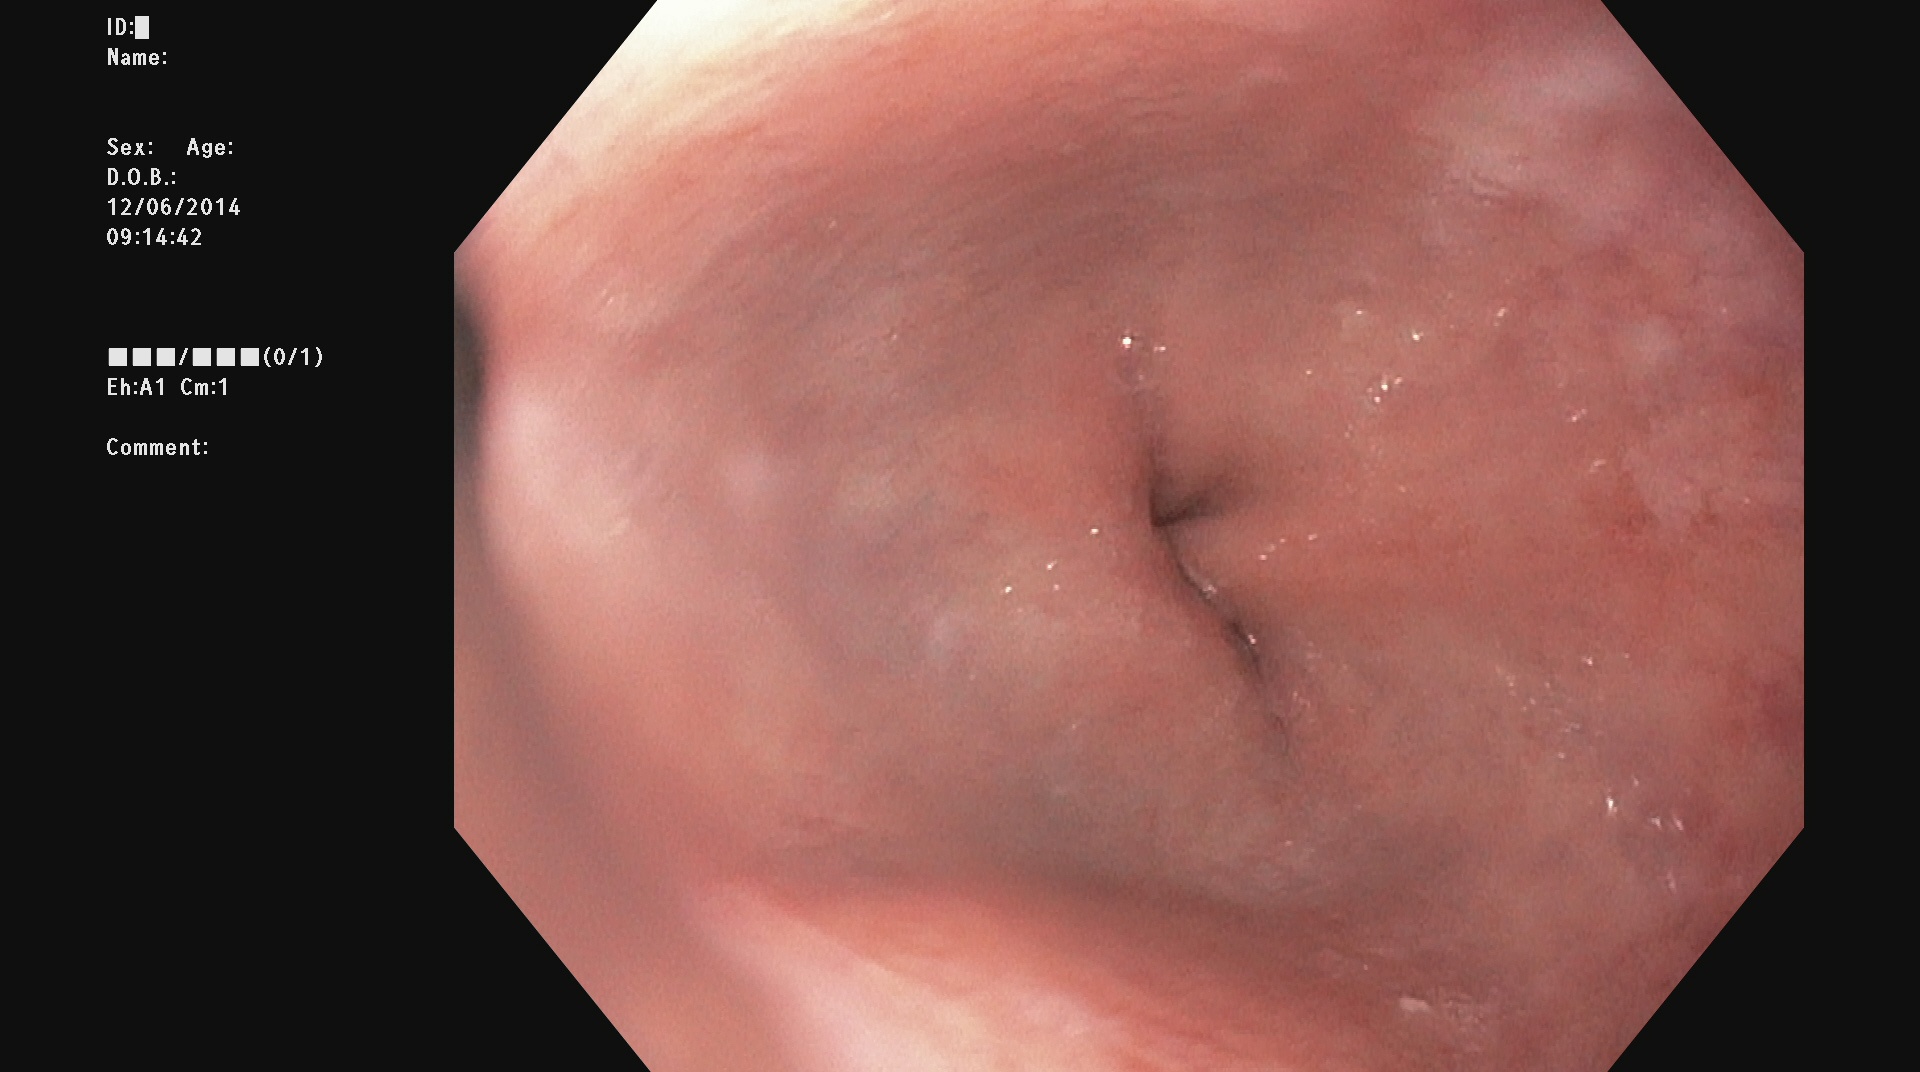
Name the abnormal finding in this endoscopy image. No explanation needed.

Barrett's esophagus